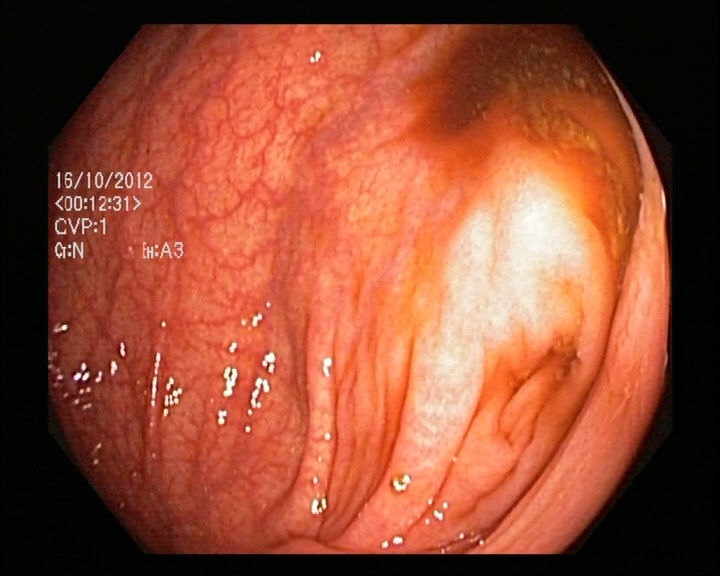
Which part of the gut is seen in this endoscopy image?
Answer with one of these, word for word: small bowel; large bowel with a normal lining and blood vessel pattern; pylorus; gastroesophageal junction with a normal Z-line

large bowel with a normal lining and blood vessel pattern